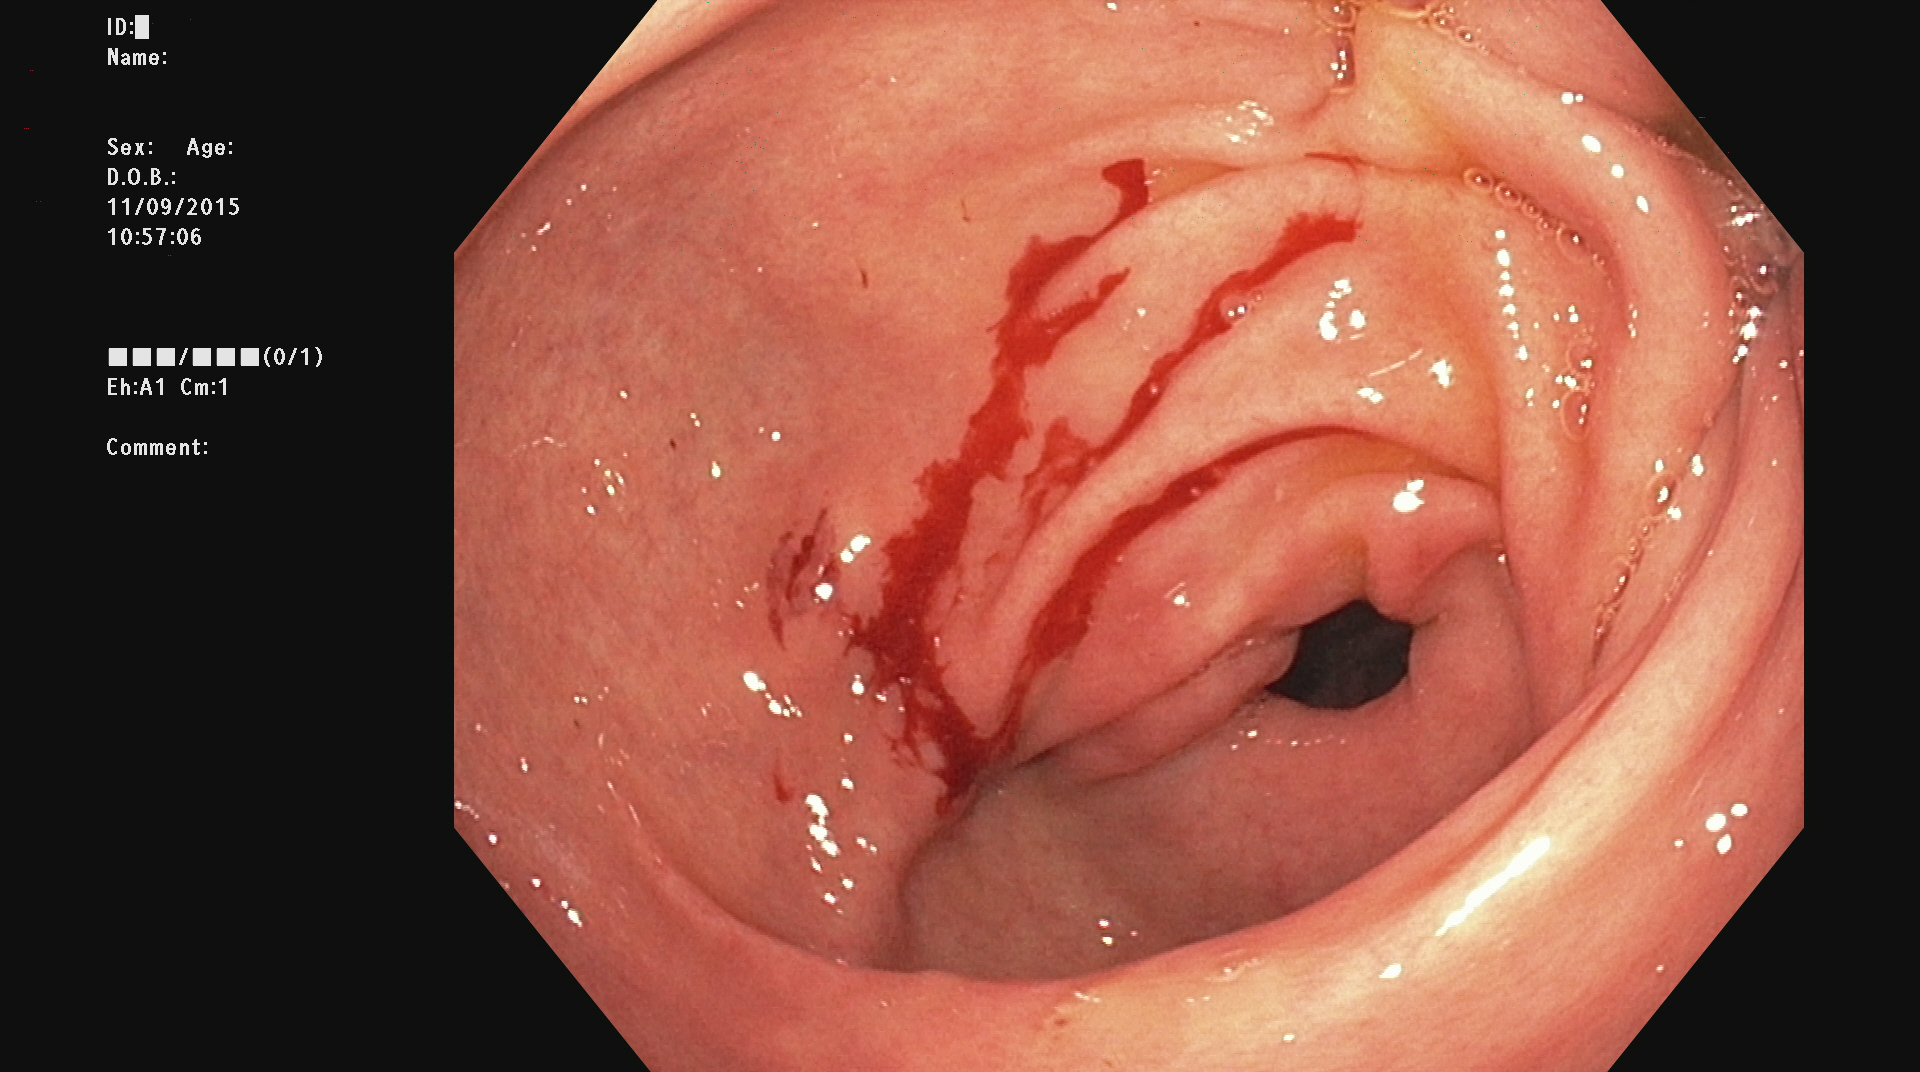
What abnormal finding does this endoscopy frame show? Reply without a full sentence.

blood in the lumen